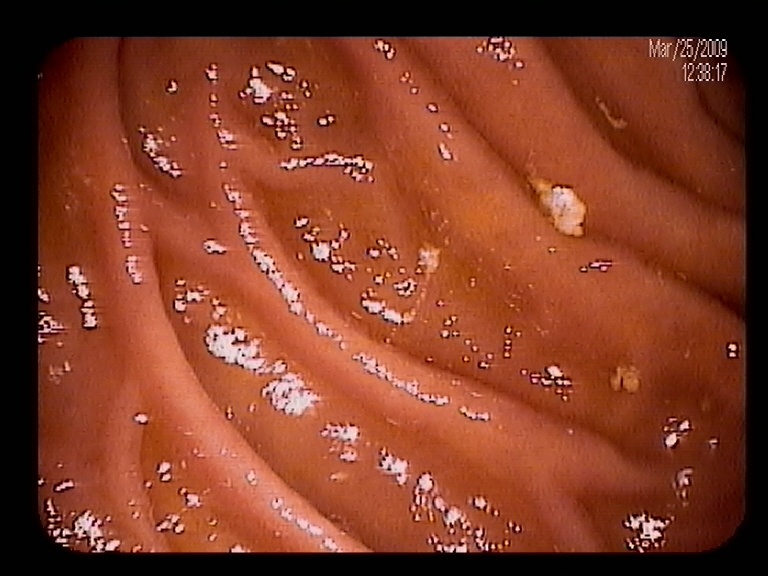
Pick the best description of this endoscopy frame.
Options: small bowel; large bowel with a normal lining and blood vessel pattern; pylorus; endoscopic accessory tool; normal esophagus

small bowel